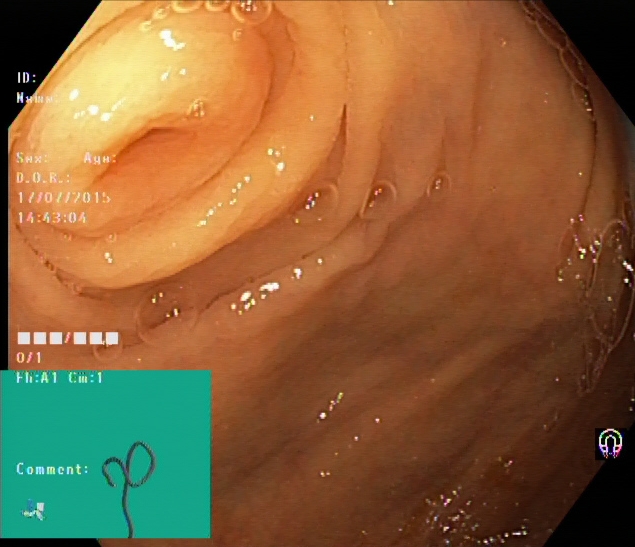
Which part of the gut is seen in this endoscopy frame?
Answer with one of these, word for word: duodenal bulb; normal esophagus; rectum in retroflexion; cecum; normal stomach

cecum